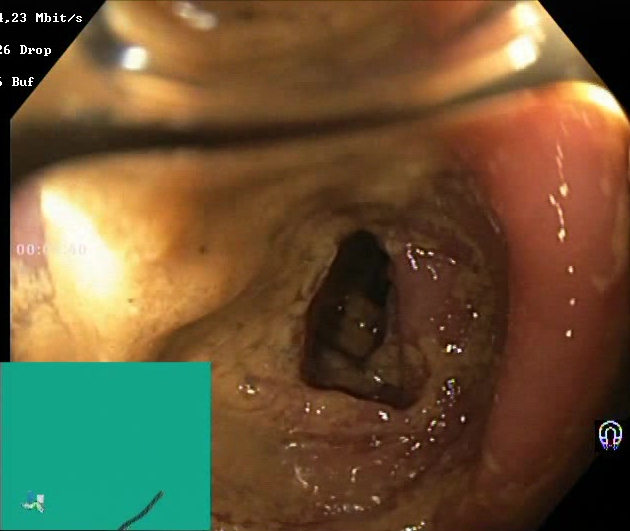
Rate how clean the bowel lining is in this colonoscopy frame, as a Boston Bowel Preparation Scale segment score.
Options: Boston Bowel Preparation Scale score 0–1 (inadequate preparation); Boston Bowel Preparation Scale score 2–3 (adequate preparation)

Boston Bowel Preparation Scale score 0–1 (inadequate preparation)